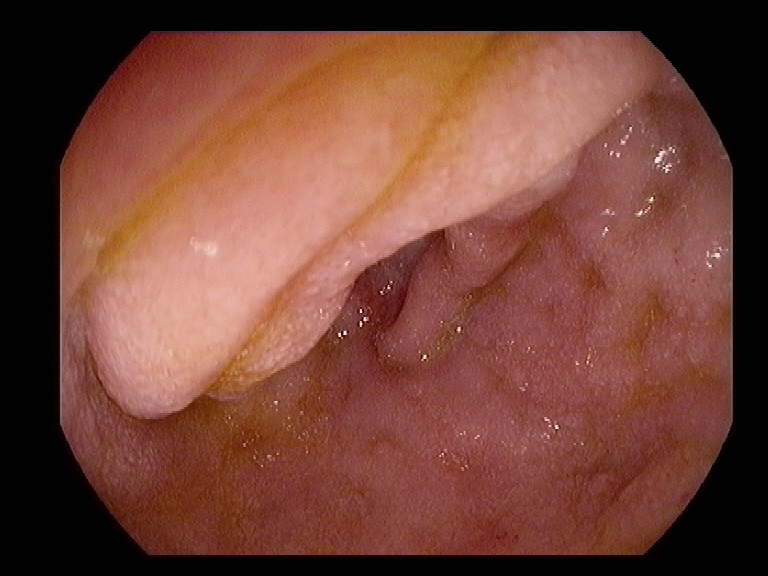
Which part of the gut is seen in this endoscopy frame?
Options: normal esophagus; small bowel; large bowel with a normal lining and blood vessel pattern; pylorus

small bowel